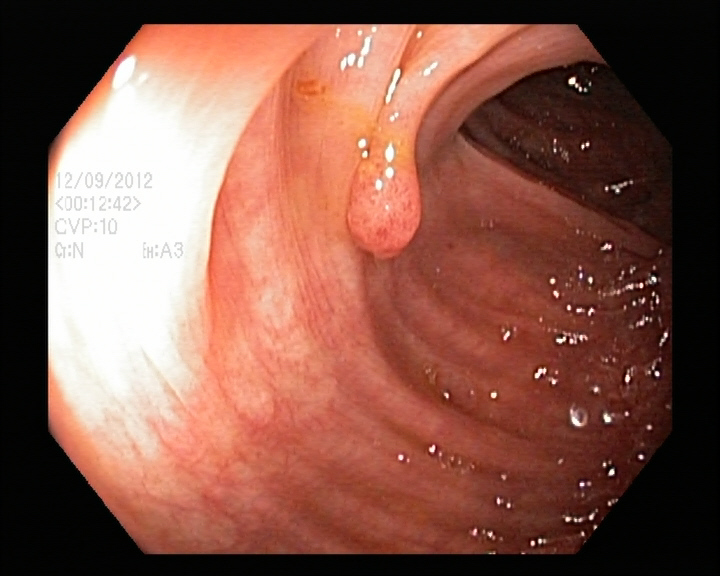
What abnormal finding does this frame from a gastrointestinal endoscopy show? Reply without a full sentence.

colon polyp